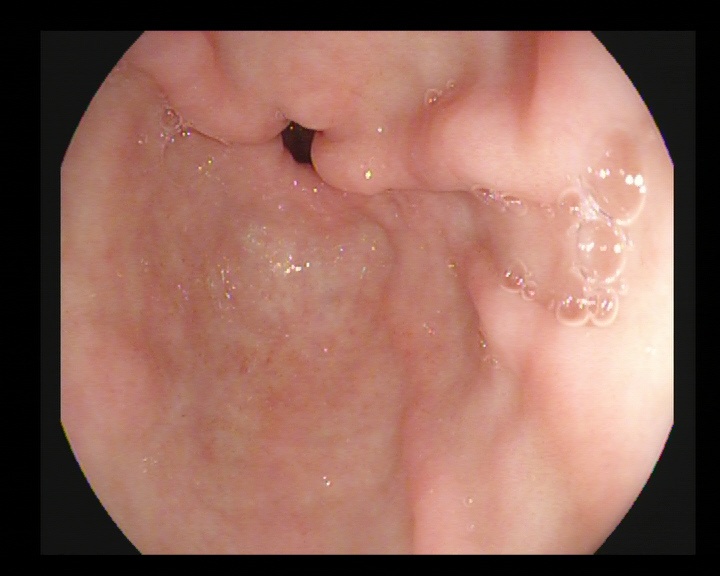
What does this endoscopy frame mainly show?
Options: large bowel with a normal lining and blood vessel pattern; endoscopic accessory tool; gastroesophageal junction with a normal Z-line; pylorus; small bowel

pylorus